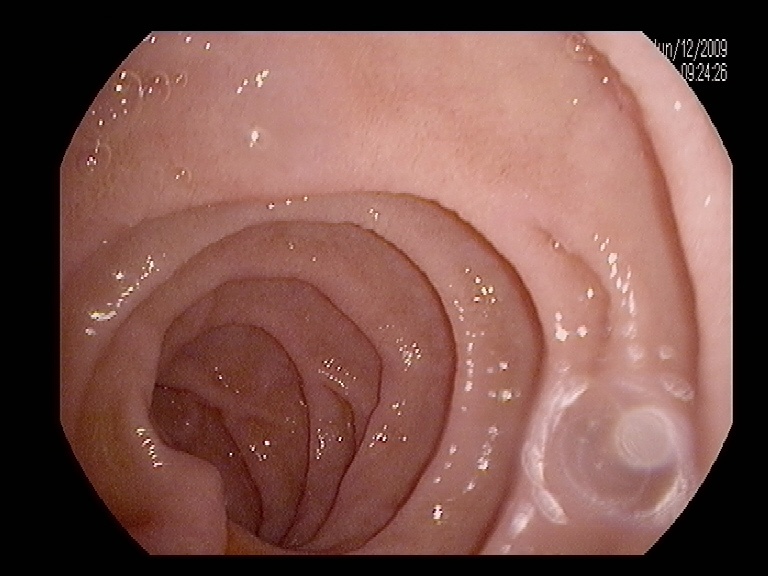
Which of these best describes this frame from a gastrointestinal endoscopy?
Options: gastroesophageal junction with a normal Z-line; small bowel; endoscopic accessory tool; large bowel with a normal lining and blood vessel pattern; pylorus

small bowel